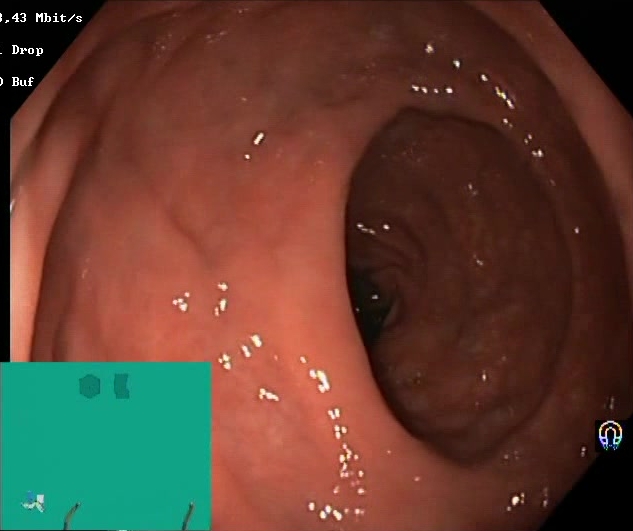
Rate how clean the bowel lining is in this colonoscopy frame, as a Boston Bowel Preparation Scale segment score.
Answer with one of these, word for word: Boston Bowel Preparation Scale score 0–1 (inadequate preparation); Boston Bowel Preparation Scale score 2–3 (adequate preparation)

Boston Bowel Preparation Scale score 2–3 (adequate preparation)